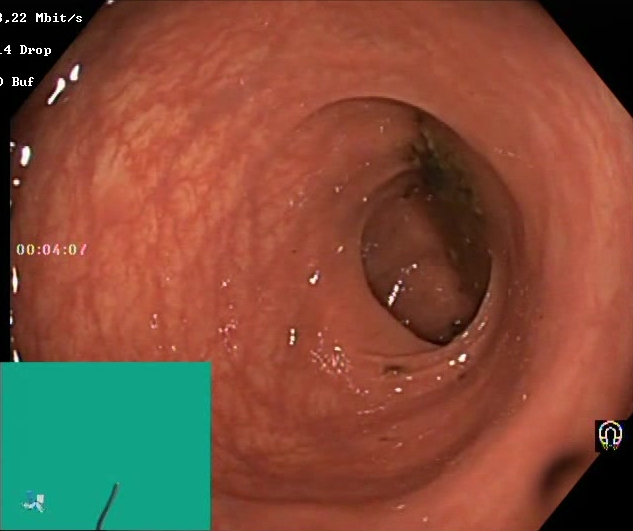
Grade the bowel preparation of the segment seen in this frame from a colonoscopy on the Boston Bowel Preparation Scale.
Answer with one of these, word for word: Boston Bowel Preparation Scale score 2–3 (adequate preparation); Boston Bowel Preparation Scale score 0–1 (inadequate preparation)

Boston Bowel Preparation Scale score 0–1 (inadequate preparation)